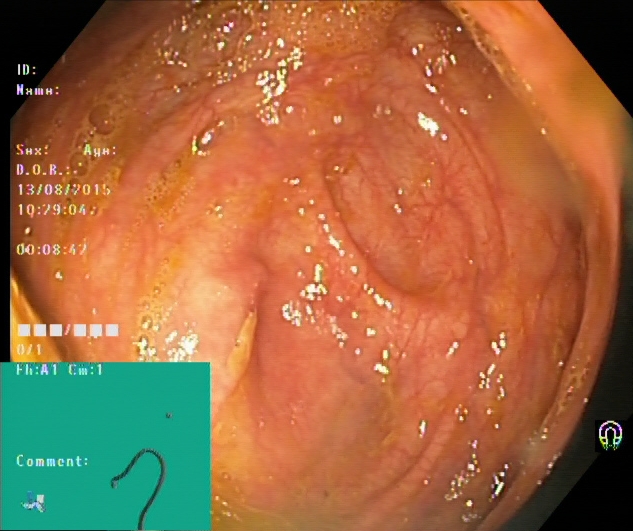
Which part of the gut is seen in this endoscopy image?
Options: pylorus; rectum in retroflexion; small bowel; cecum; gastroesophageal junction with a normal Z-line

cecum